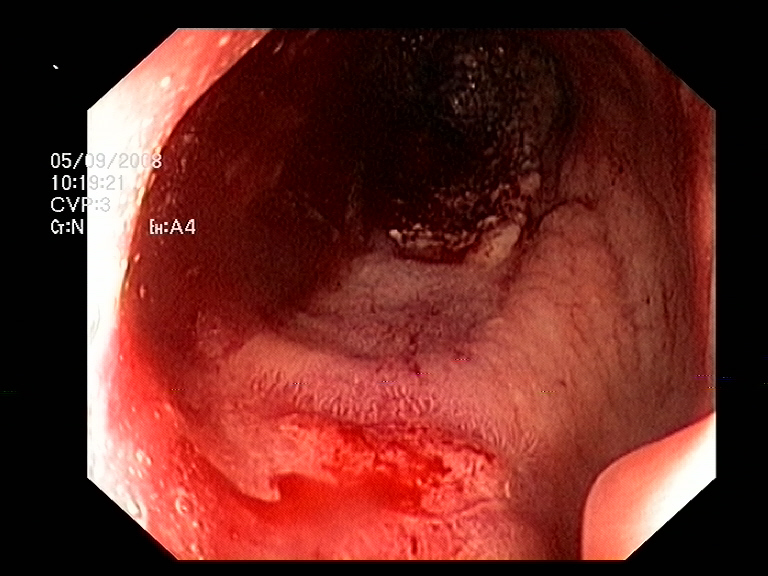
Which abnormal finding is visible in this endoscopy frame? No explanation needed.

blood in the lumen